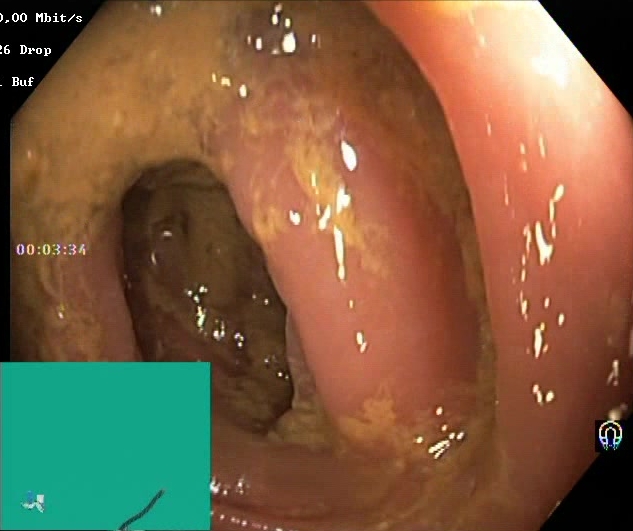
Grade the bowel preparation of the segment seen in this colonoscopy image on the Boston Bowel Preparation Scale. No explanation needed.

Boston Bowel Preparation Scale score 0–1 (inadequate preparation)